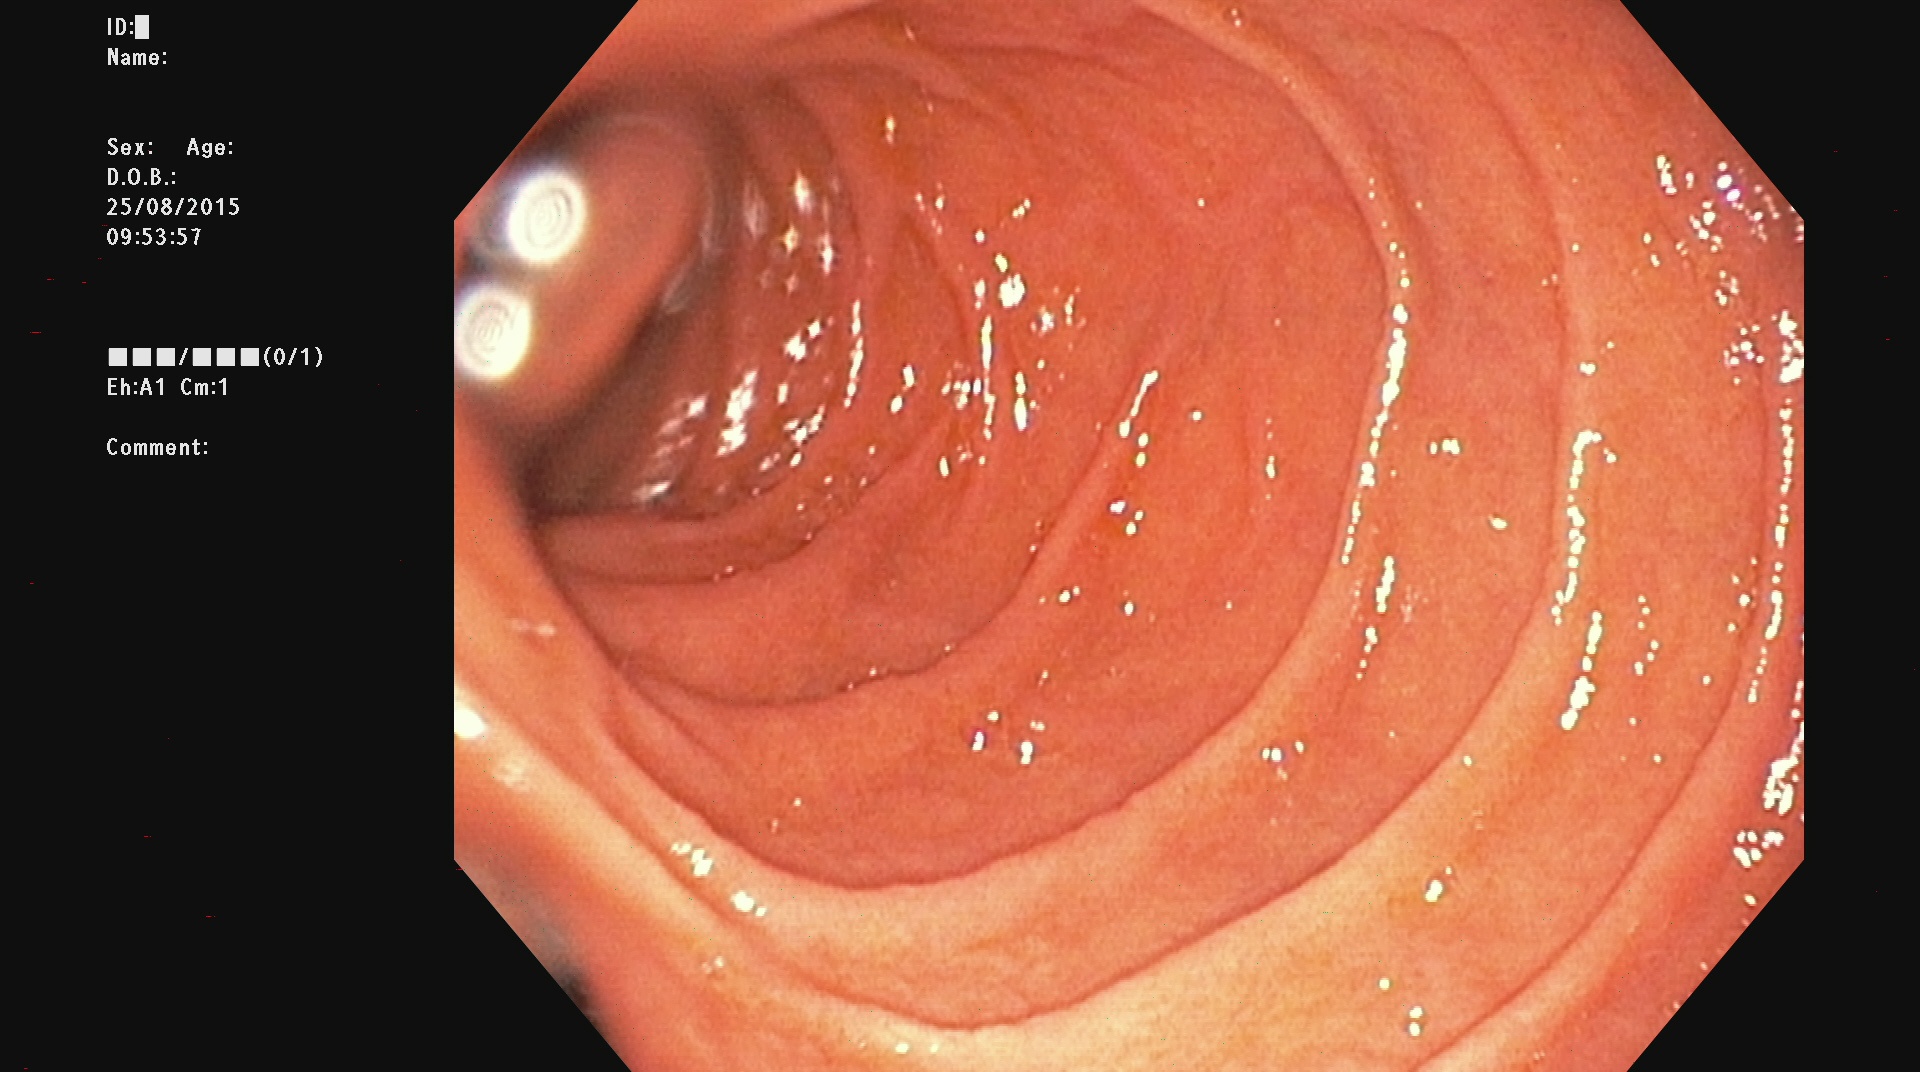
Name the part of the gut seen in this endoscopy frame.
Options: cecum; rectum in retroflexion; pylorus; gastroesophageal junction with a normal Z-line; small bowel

small bowel